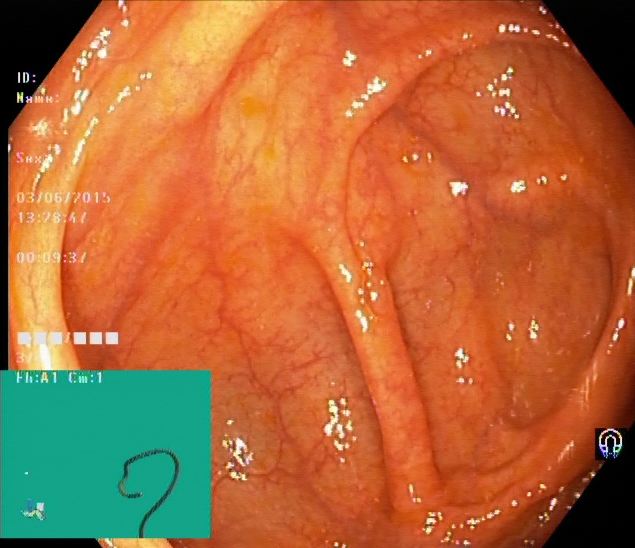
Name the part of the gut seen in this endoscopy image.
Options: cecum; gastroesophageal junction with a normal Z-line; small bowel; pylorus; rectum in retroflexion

cecum